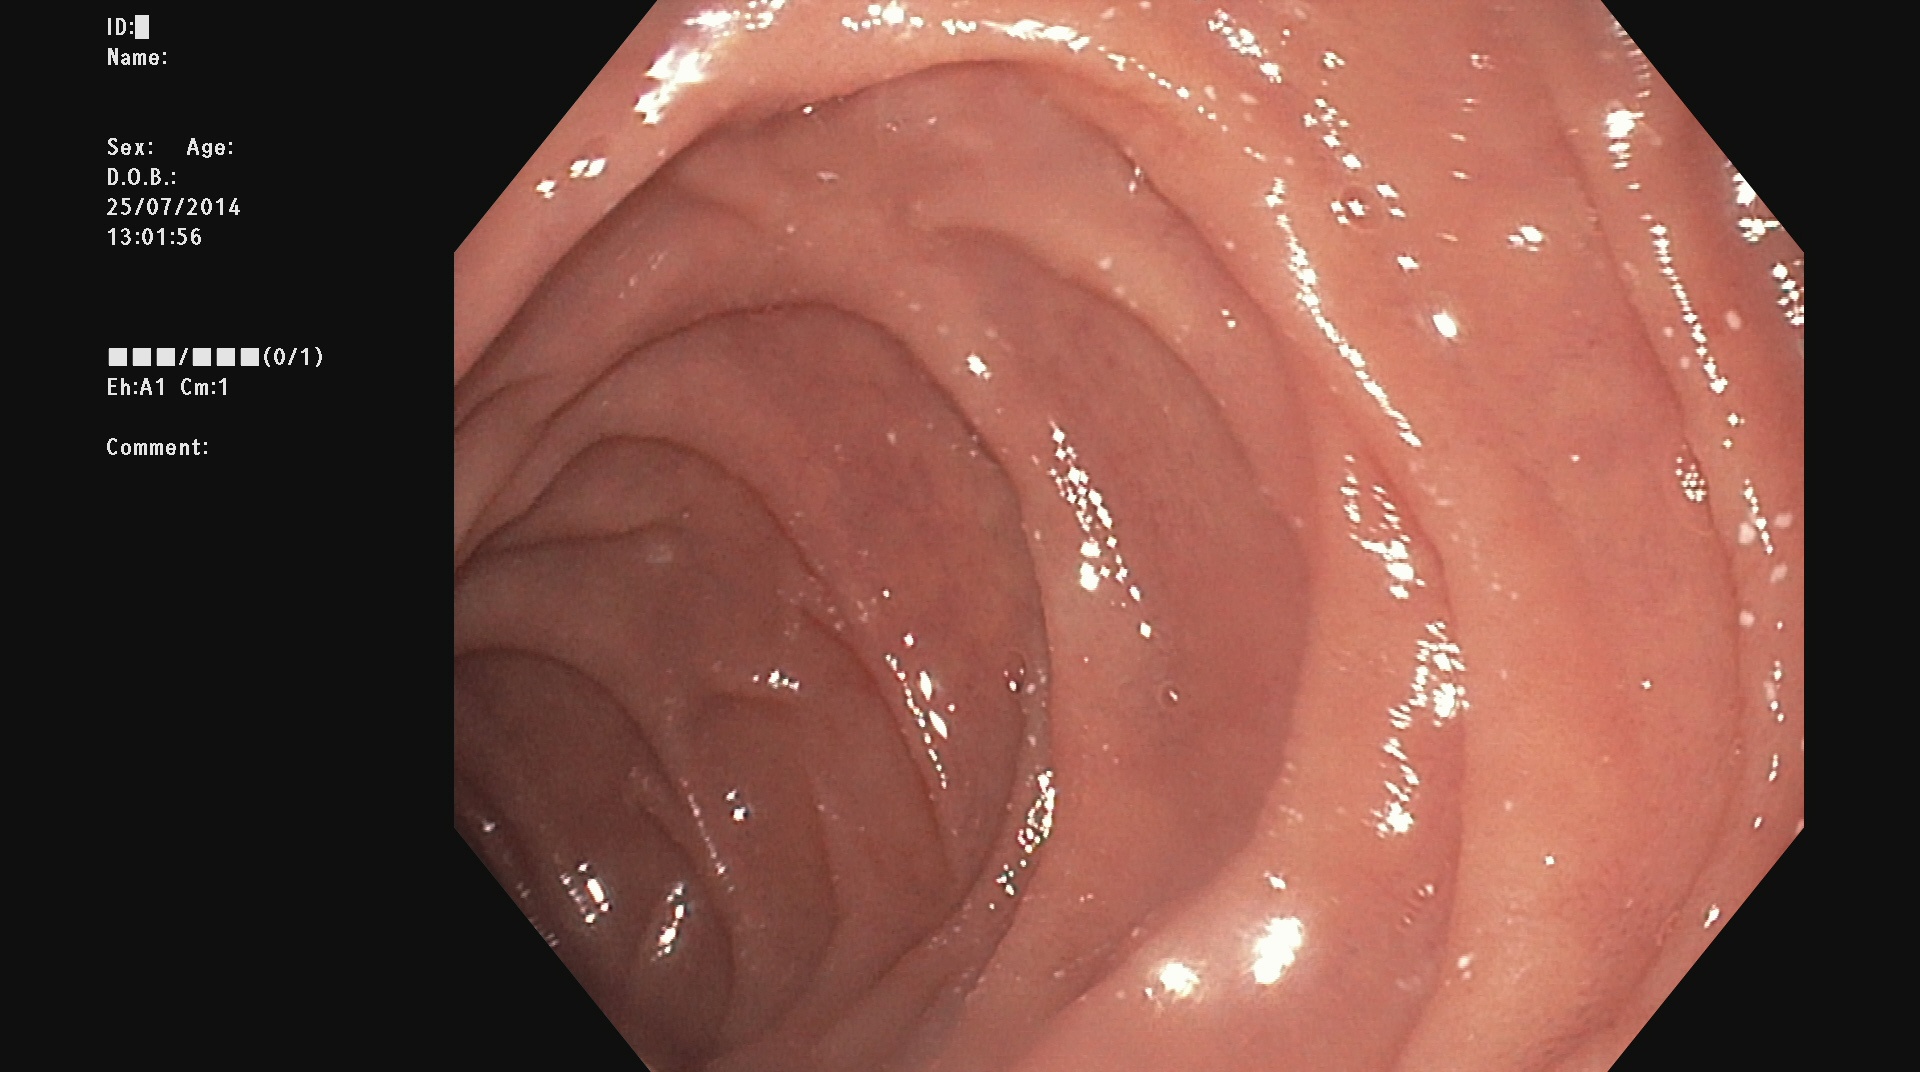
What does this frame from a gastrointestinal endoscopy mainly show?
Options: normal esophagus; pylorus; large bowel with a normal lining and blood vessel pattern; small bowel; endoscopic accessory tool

small bowel